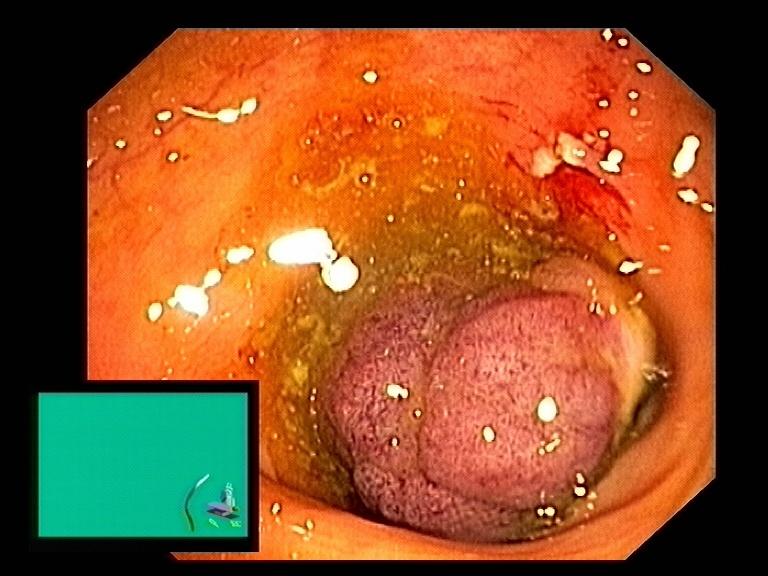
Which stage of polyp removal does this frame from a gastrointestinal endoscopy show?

resected polyp